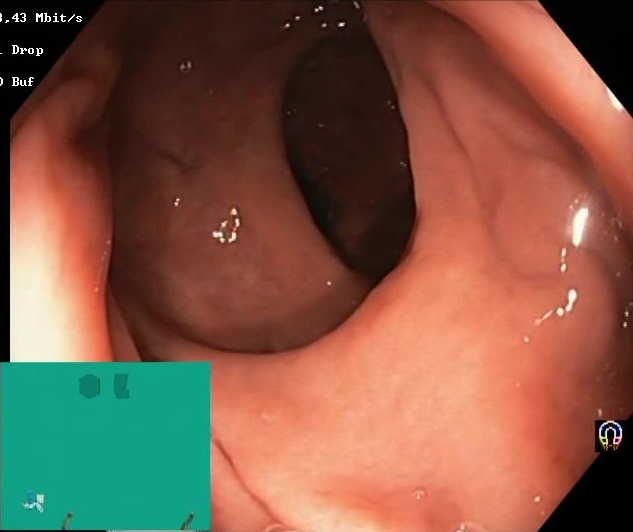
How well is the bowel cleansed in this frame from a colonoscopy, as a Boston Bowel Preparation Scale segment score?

Boston Bowel Preparation Scale score 2–3 (adequate preparation)